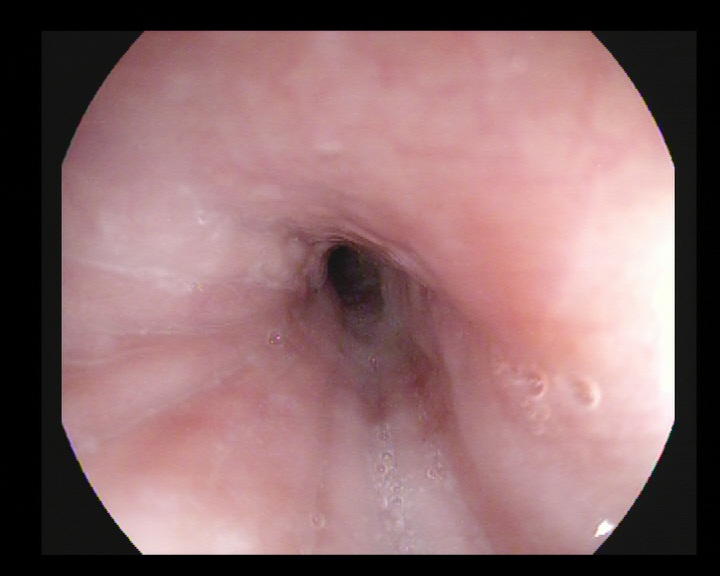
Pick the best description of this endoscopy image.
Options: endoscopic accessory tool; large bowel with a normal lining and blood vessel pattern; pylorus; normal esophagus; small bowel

normal esophagus